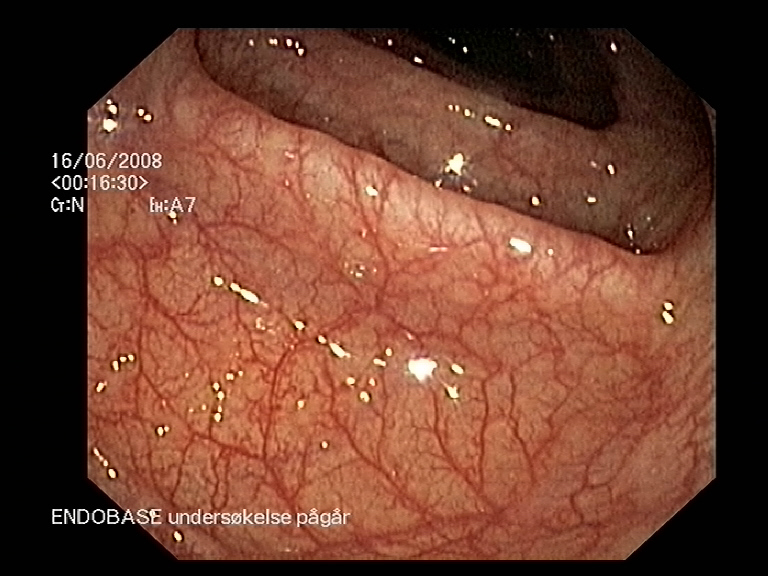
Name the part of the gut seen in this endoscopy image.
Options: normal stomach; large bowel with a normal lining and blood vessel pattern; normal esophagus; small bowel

large bowel with a normal lining and blood vessel pattern